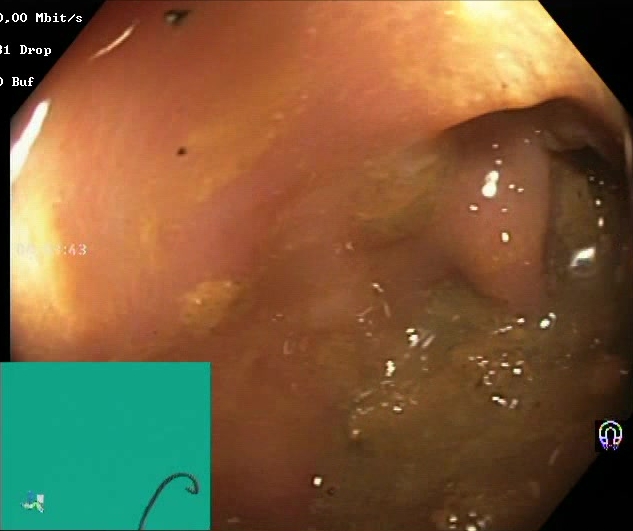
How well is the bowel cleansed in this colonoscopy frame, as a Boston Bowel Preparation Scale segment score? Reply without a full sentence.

Boston Bowel Preparation Scale score 0–1 (inadequate preparation)